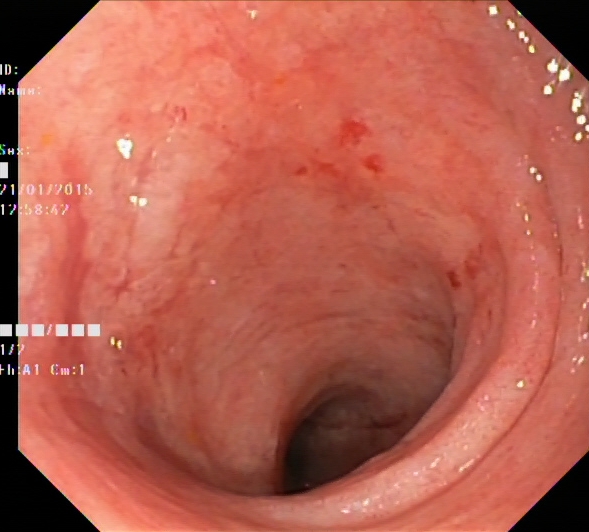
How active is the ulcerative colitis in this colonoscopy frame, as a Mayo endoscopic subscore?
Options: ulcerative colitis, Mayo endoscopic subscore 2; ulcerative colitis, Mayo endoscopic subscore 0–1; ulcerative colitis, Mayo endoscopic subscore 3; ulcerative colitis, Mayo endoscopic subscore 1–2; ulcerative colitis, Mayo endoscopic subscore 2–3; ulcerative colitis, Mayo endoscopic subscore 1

ulcerative colitis, Mayo endoscopic subscore 1